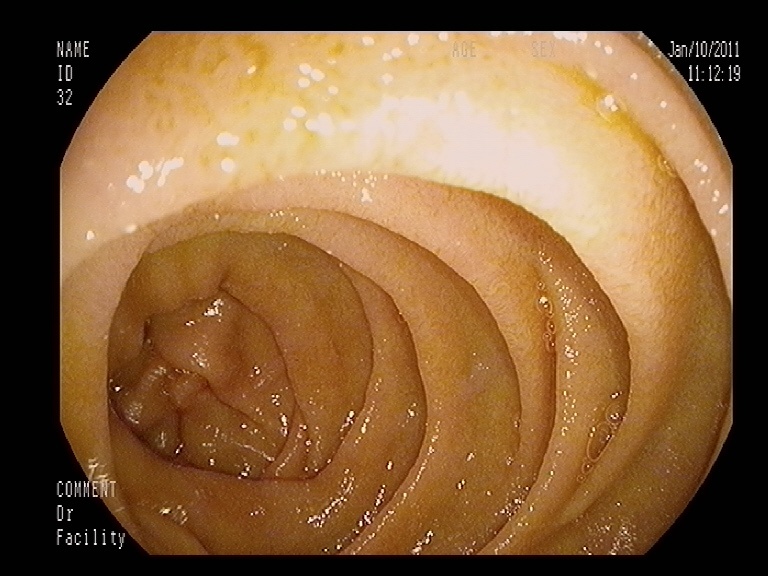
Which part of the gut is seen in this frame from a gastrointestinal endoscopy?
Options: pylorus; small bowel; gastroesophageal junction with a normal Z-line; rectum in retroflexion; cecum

small bowel